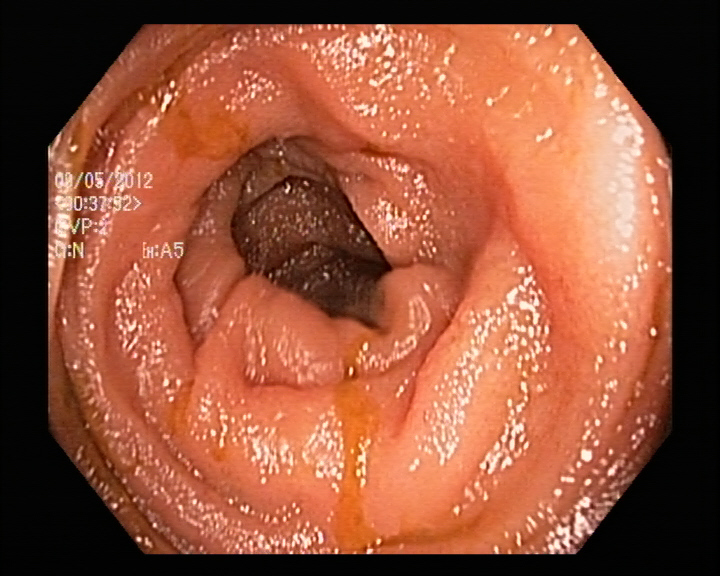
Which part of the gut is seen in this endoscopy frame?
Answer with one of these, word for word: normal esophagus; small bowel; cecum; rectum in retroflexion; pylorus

small bowel